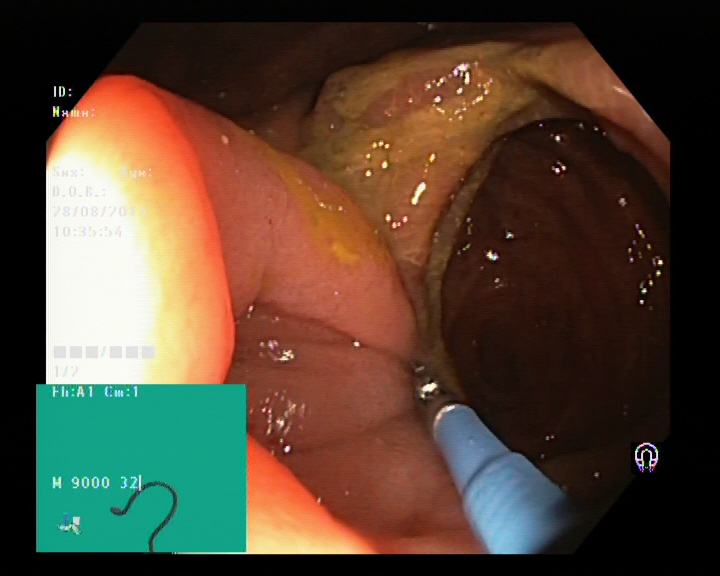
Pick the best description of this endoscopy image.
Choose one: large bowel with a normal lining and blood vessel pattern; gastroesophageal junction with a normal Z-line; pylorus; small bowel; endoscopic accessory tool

endoscopic accessory tool